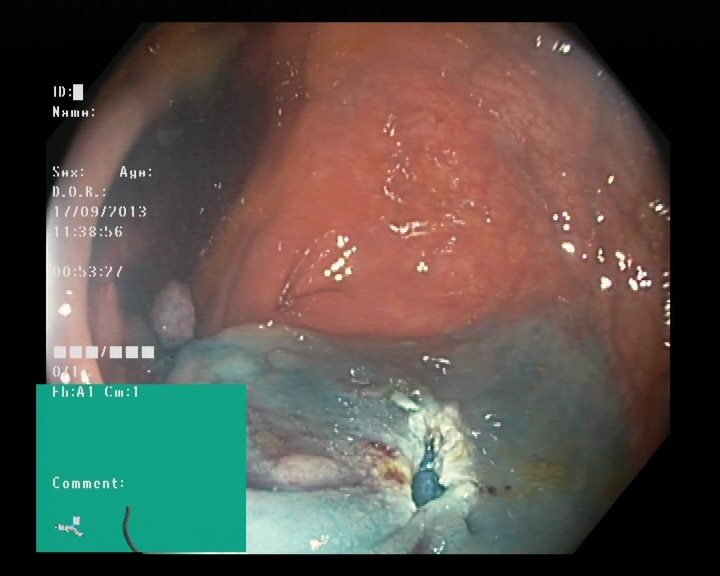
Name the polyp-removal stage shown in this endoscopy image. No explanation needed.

dyed resection margin (post-polypectomy)